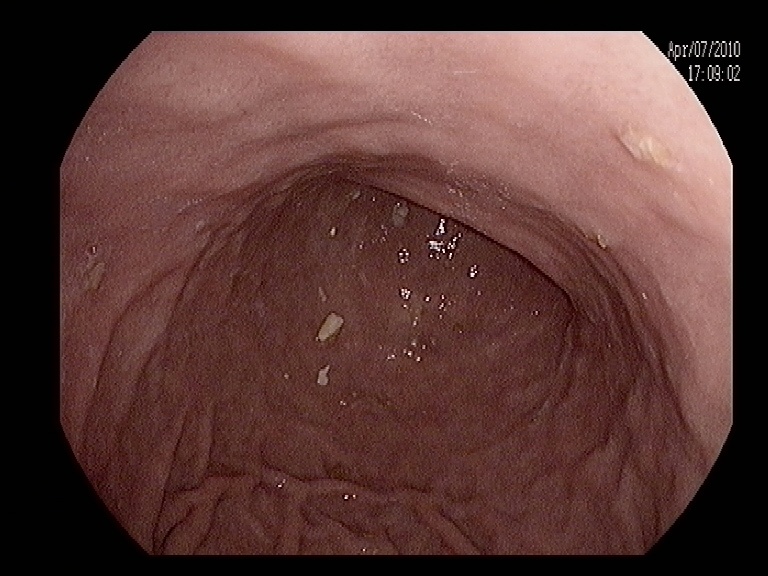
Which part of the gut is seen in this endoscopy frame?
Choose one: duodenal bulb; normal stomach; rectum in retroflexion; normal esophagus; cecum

normal stomach